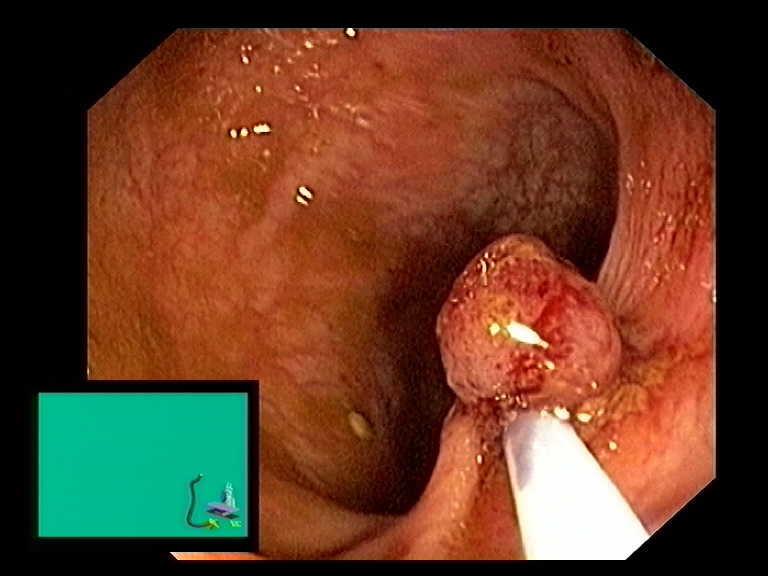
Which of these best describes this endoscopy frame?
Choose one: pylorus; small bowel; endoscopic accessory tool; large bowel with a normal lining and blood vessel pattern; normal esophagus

endoscopic accessory tool